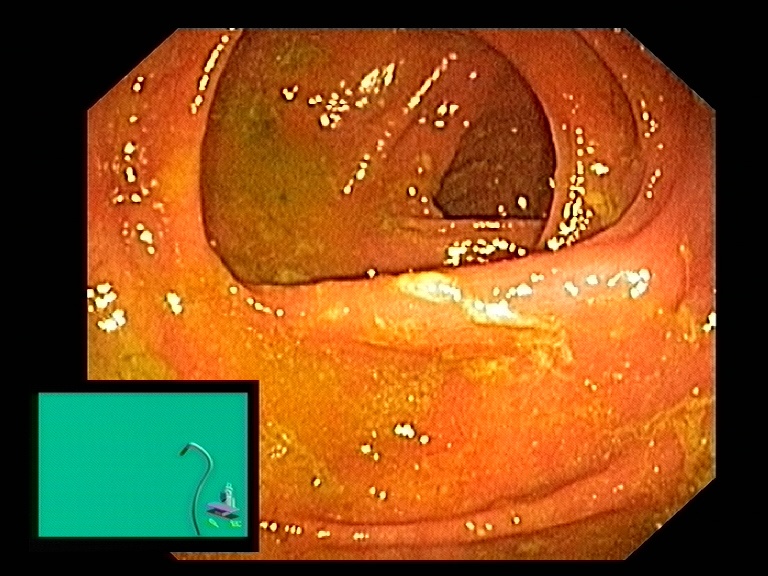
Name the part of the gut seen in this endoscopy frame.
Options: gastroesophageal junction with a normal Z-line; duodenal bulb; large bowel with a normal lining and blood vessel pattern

large bowel with a normal lining and blood vessel pattern